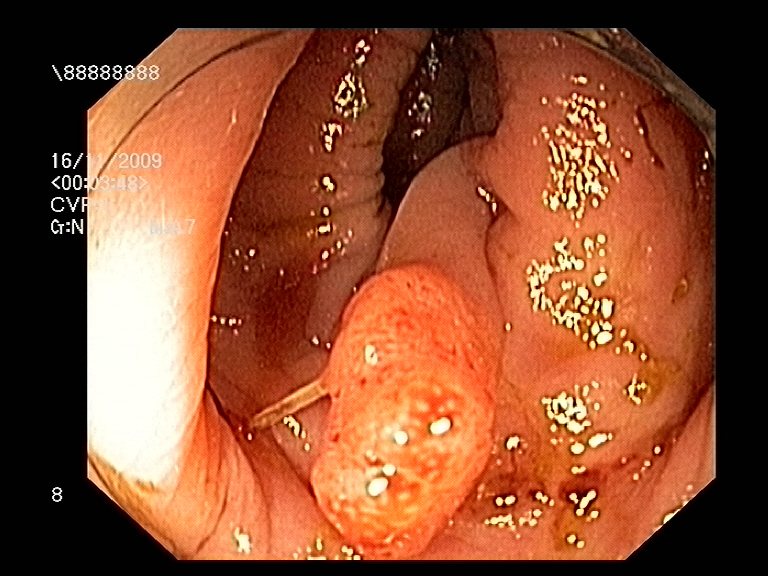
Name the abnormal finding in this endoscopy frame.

colon polyp